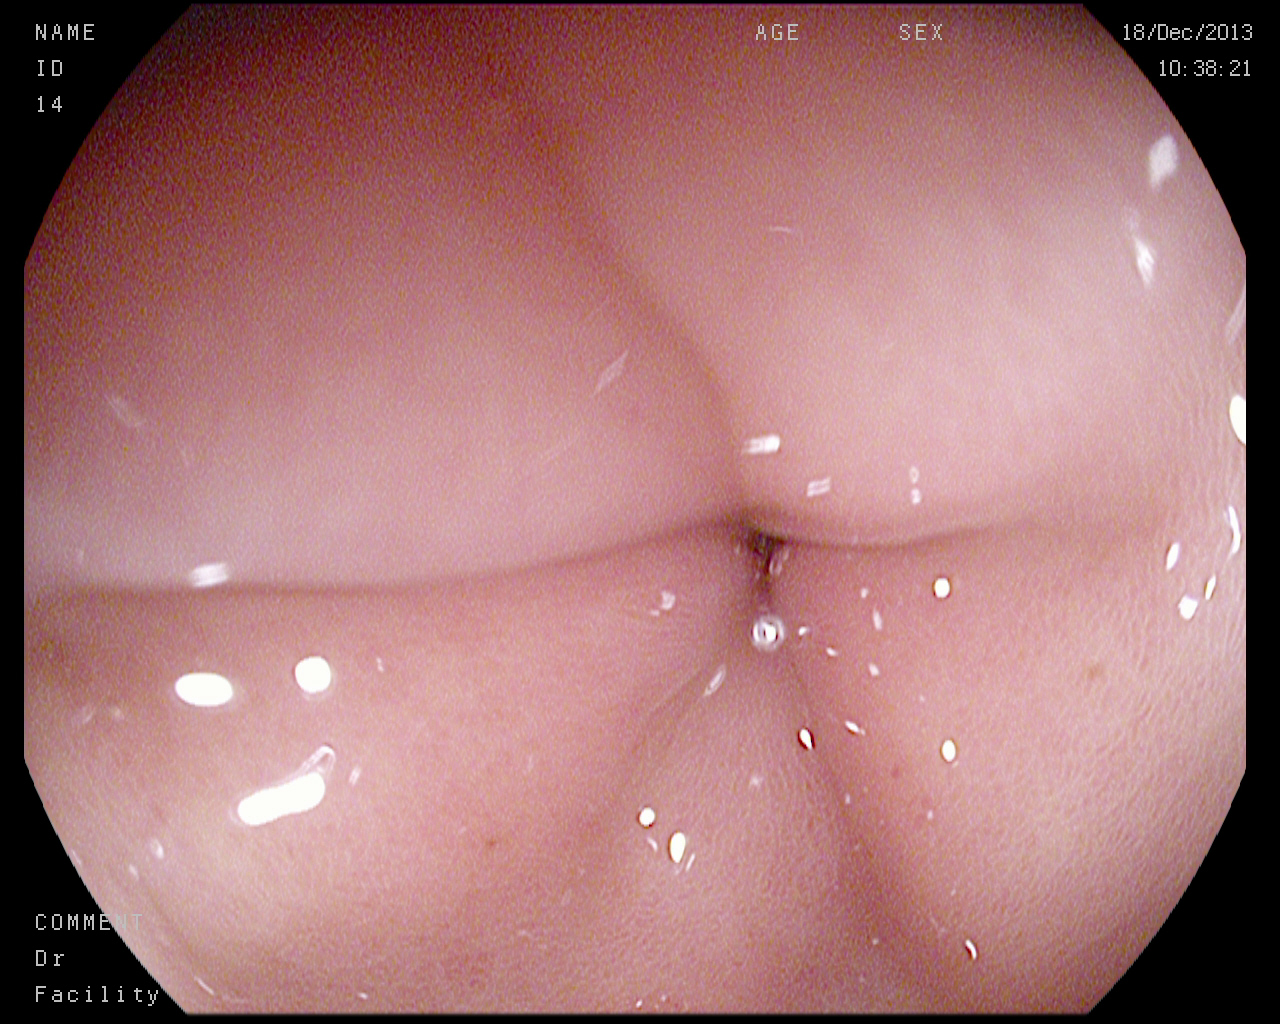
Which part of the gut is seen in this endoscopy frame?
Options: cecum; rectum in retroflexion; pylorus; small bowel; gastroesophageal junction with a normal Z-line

pylorus